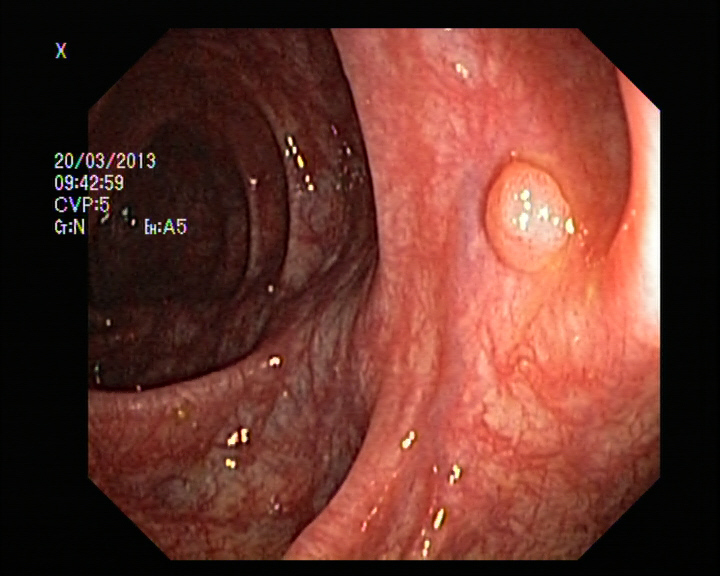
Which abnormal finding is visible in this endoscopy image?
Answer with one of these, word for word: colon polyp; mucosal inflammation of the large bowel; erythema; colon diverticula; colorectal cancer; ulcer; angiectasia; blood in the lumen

colon polyp